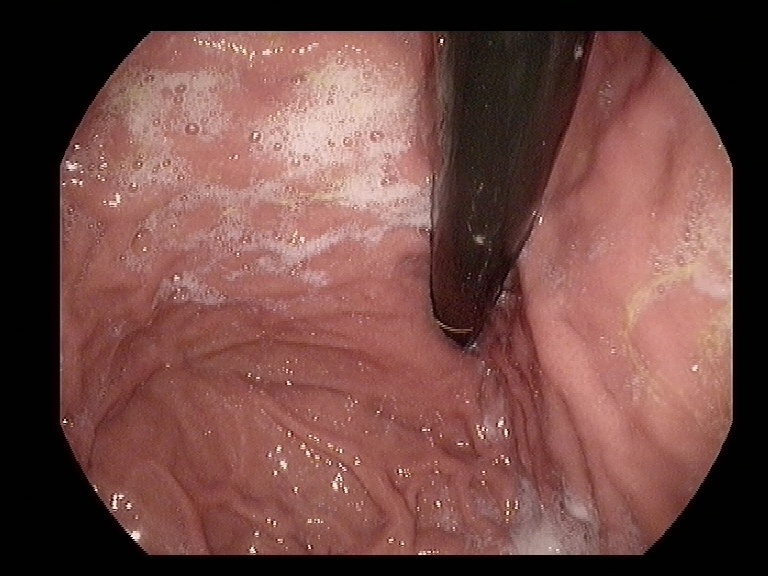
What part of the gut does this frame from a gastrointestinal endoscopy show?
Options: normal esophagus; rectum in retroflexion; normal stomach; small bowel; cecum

normal stomach